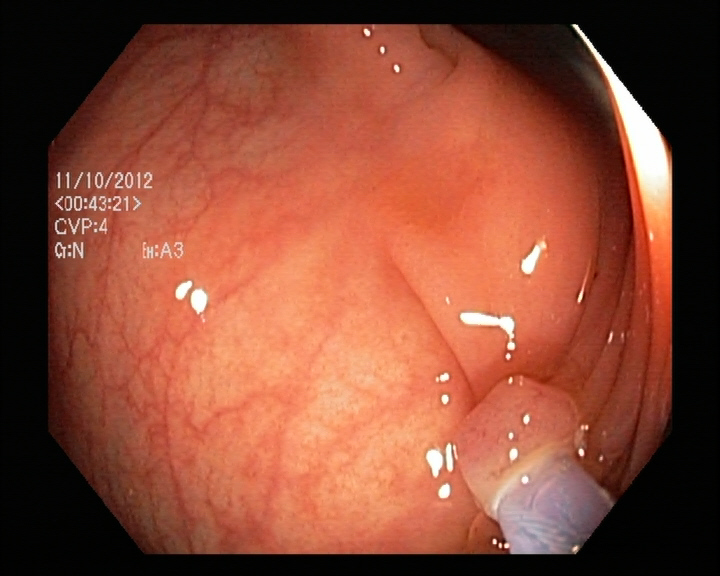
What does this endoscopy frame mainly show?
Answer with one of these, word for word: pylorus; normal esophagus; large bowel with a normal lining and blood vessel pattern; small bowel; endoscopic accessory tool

endoscopic accessory tool